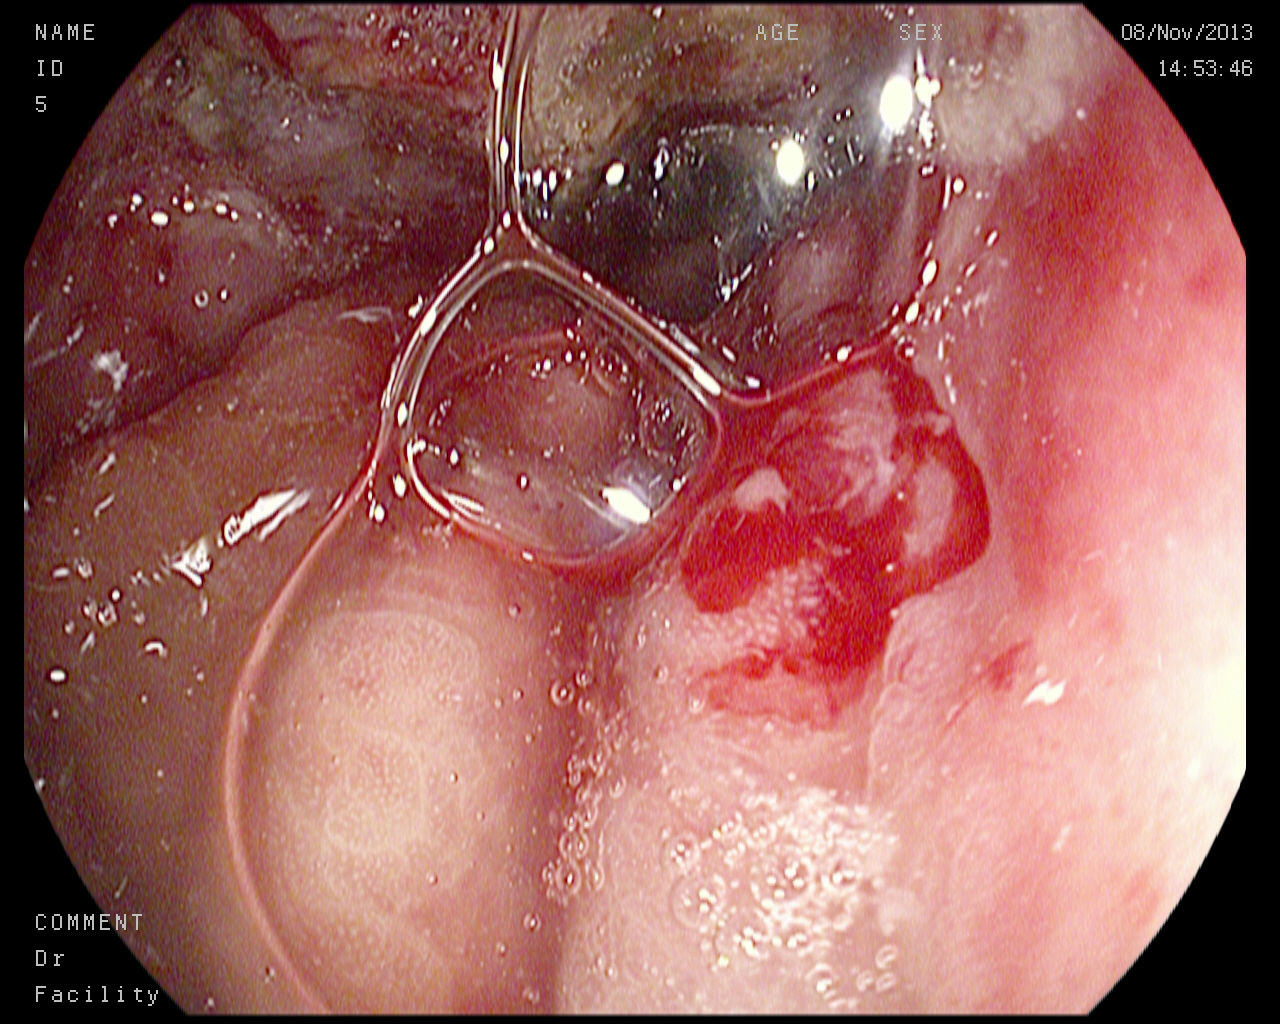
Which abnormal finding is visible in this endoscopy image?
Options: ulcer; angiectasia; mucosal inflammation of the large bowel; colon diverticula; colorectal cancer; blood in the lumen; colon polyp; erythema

blood in the lumen